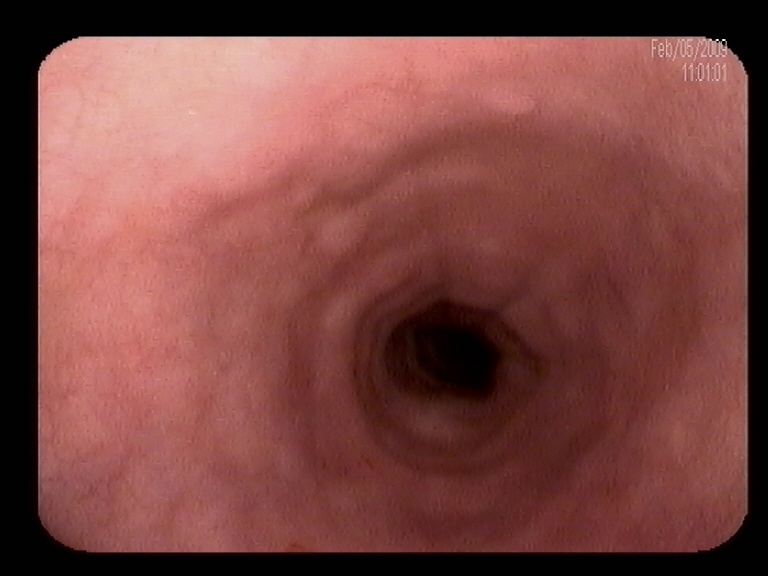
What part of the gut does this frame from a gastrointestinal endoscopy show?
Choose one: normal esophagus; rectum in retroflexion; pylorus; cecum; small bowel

normal esophagus